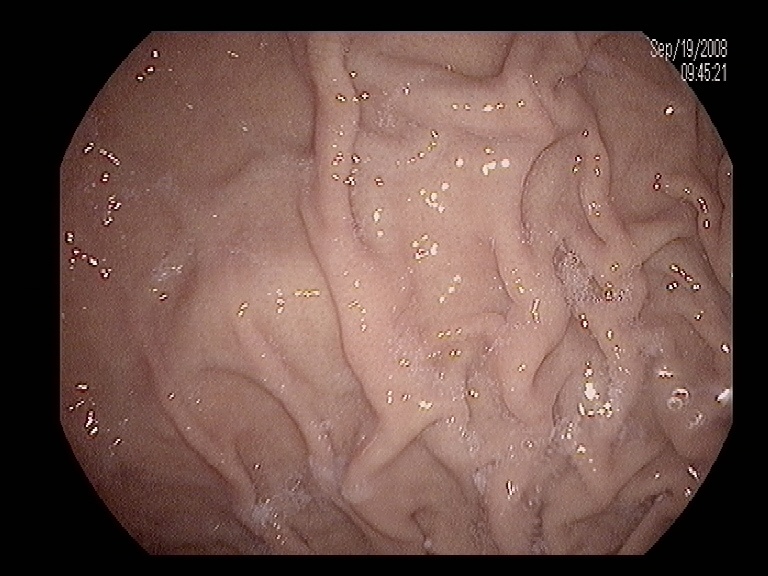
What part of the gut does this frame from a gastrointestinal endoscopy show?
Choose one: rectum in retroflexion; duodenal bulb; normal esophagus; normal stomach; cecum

normal stomach